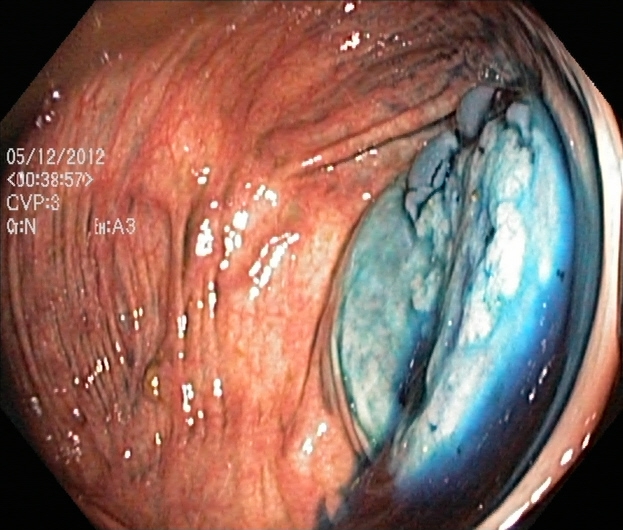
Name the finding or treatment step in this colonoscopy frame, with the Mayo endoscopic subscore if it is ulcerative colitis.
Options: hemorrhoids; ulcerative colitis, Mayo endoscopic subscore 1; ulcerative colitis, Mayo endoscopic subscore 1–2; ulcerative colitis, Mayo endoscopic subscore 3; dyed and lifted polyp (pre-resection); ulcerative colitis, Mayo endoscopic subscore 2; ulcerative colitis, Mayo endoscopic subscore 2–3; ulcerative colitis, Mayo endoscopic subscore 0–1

dyed and lifted polyp (pre-resection)